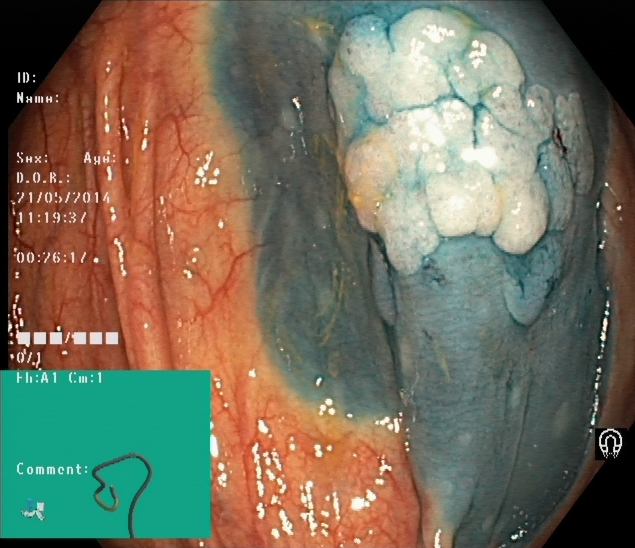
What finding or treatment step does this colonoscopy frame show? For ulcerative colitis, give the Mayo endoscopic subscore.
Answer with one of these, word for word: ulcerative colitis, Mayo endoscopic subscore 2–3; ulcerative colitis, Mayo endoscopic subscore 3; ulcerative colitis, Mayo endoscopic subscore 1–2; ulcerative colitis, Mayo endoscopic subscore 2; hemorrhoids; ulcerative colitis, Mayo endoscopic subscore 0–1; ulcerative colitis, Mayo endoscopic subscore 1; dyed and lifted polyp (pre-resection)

dyed and lifted polyp (pre-resection)